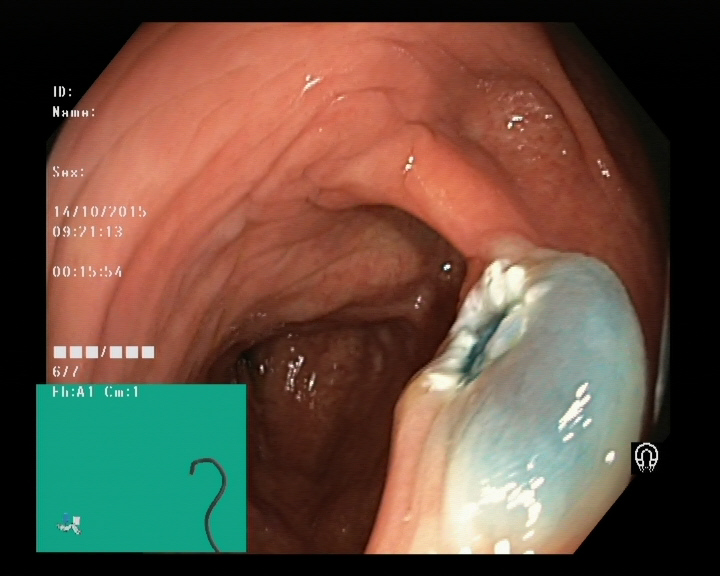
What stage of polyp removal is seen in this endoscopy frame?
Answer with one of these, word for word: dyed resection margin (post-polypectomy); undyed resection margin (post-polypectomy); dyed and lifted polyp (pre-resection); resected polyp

dyed resection margin (post-polypectomy)